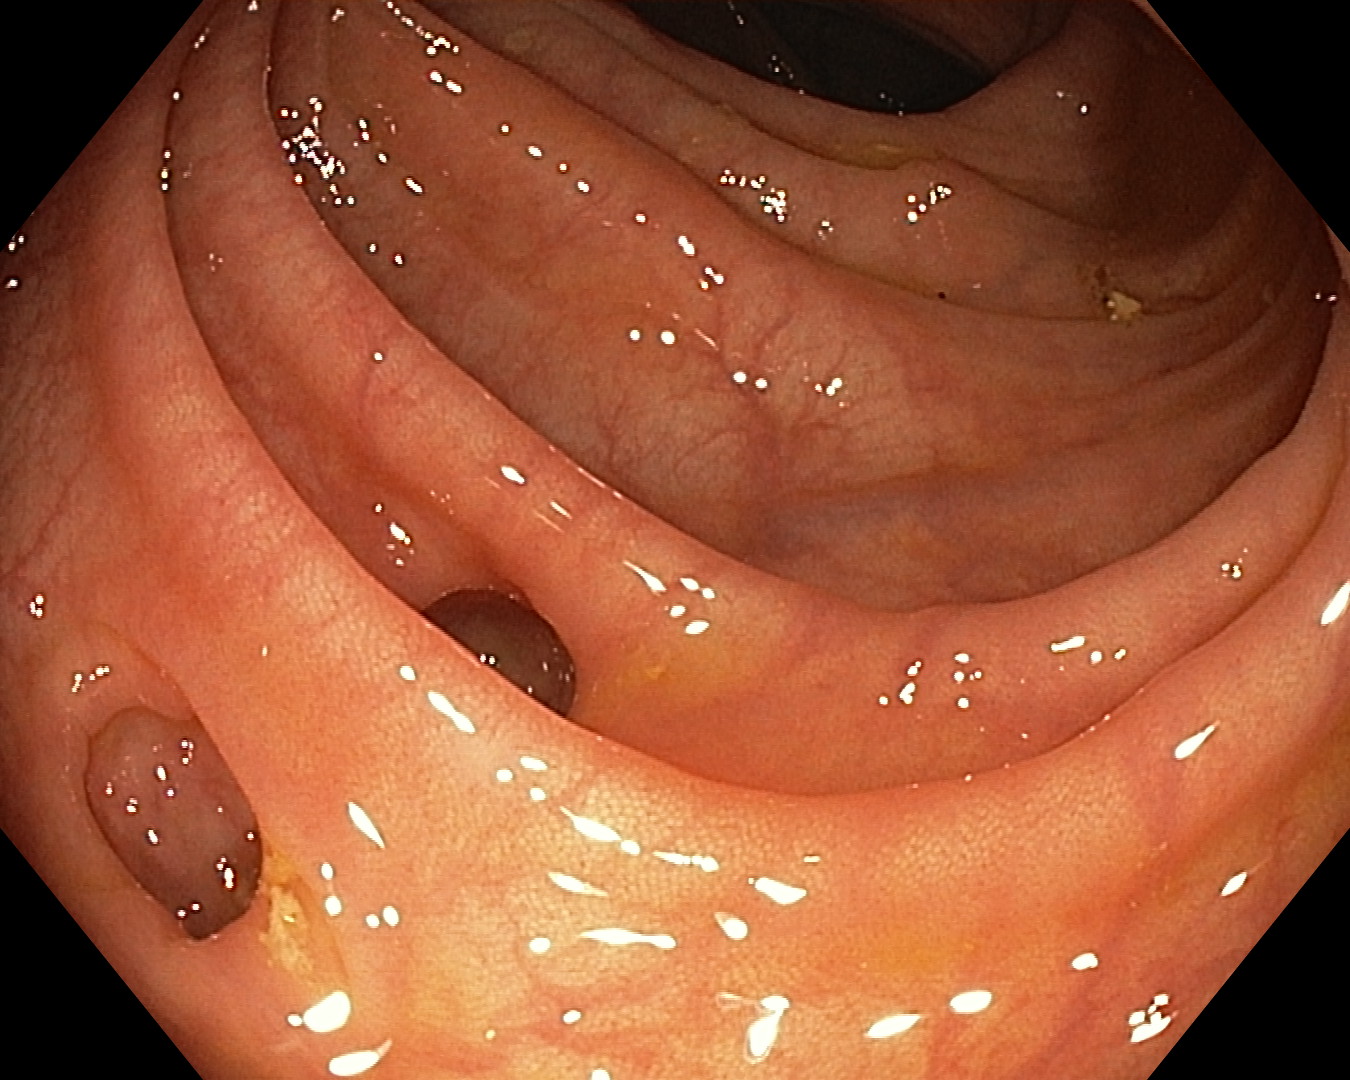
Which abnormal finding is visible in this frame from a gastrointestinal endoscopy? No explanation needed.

colon diverticula